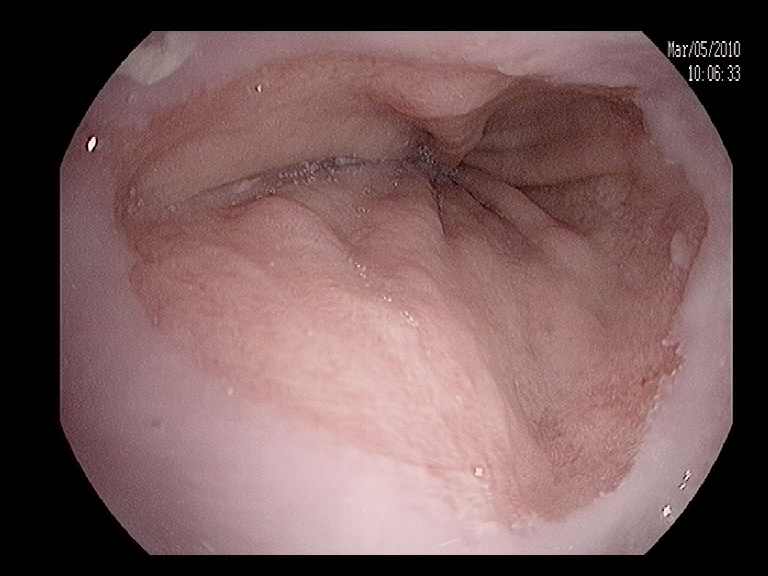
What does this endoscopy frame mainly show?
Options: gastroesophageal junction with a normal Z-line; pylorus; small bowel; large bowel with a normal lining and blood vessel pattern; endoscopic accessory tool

gastroesophageal junction with a normal Z-line